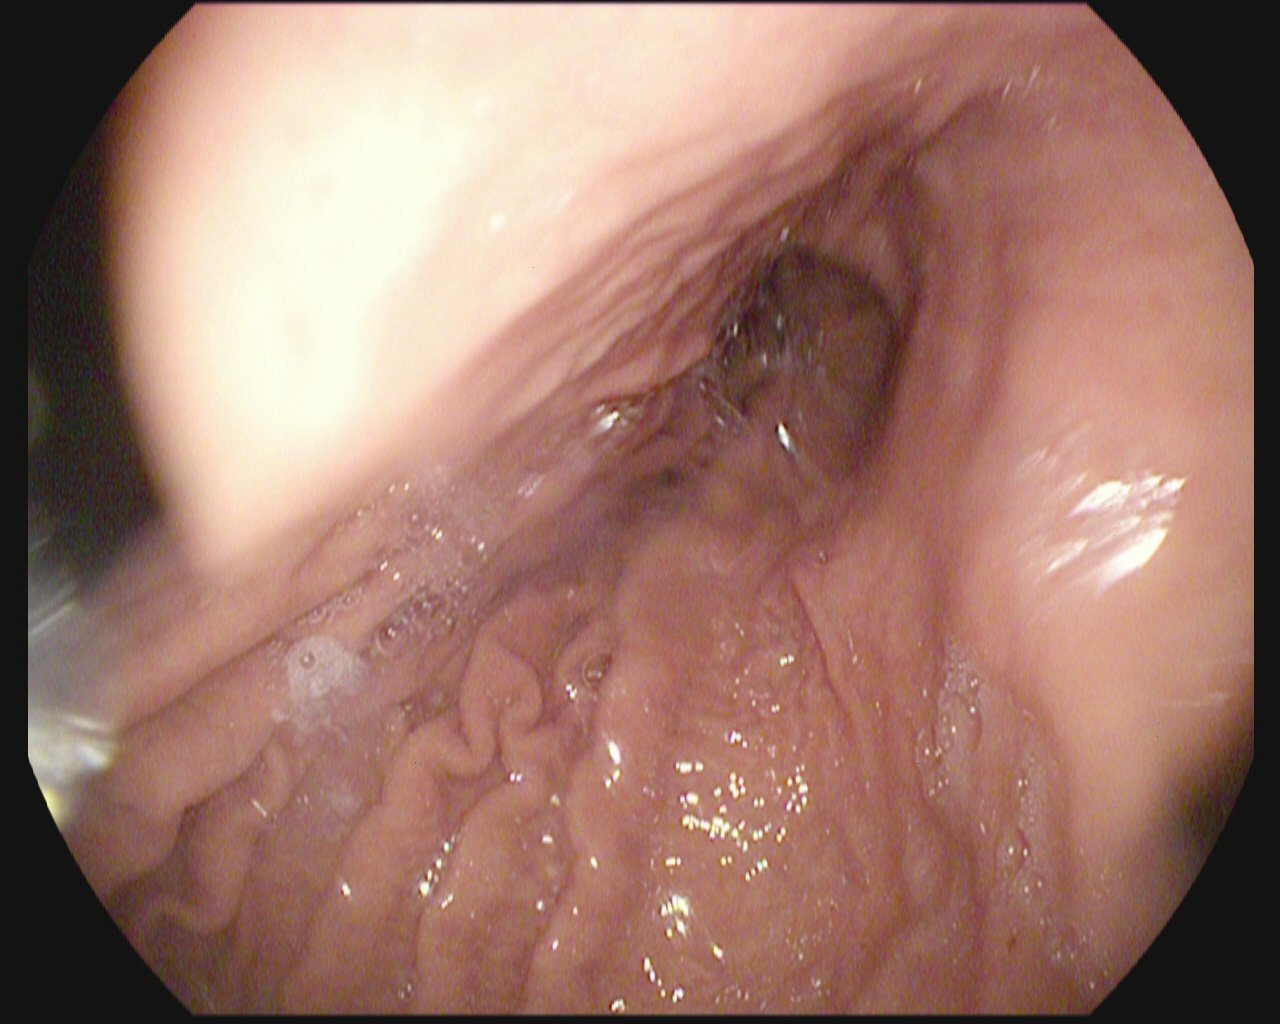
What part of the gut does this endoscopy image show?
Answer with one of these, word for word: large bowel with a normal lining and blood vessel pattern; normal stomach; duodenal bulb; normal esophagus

normal stomach